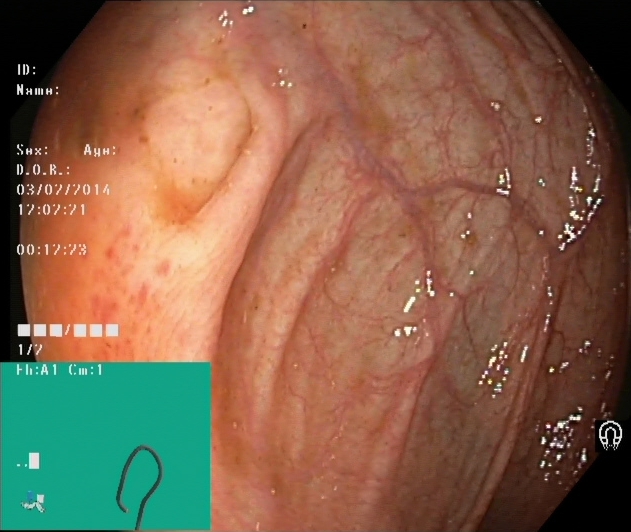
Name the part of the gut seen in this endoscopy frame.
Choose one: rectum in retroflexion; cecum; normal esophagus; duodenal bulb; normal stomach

cecum